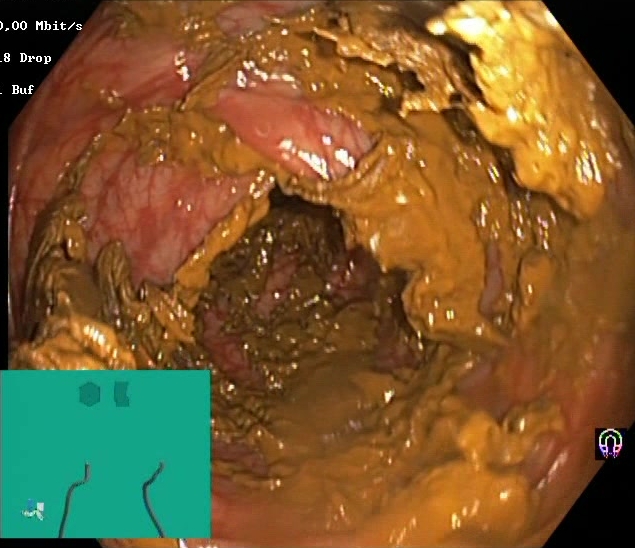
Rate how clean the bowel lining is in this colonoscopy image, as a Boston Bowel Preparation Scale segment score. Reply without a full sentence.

Boston Bowel Preparation Scale score 0–1 (inadequate preparation)